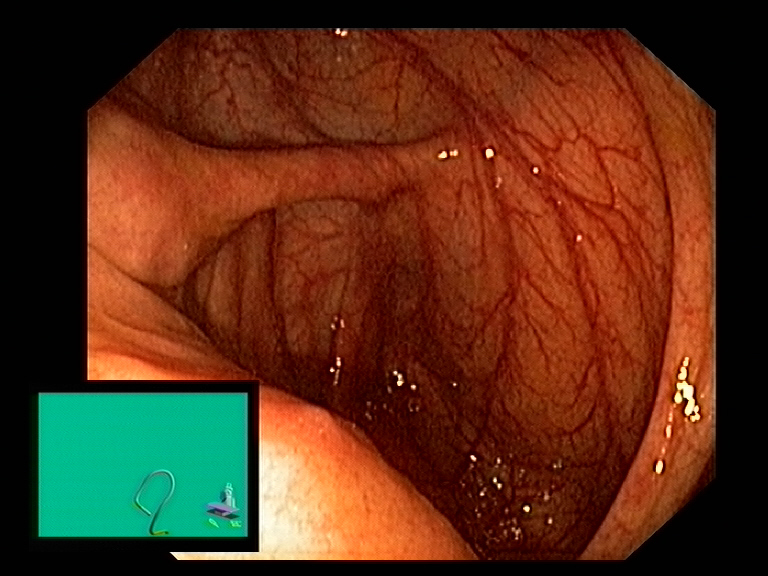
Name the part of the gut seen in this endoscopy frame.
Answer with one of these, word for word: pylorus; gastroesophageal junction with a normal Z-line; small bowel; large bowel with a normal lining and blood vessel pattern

large bowel with a normal lining and blood vessel pattern